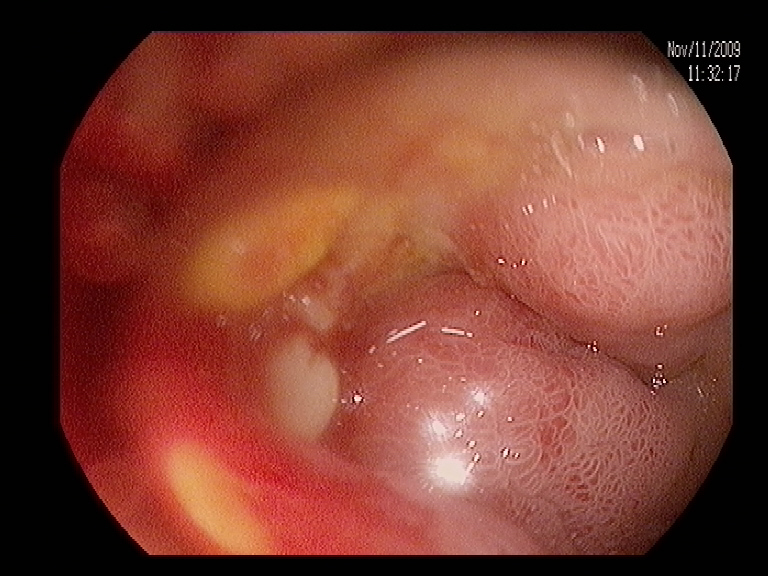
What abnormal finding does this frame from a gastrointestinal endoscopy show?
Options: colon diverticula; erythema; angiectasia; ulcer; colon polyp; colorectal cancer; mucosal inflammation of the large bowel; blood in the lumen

colon polyp